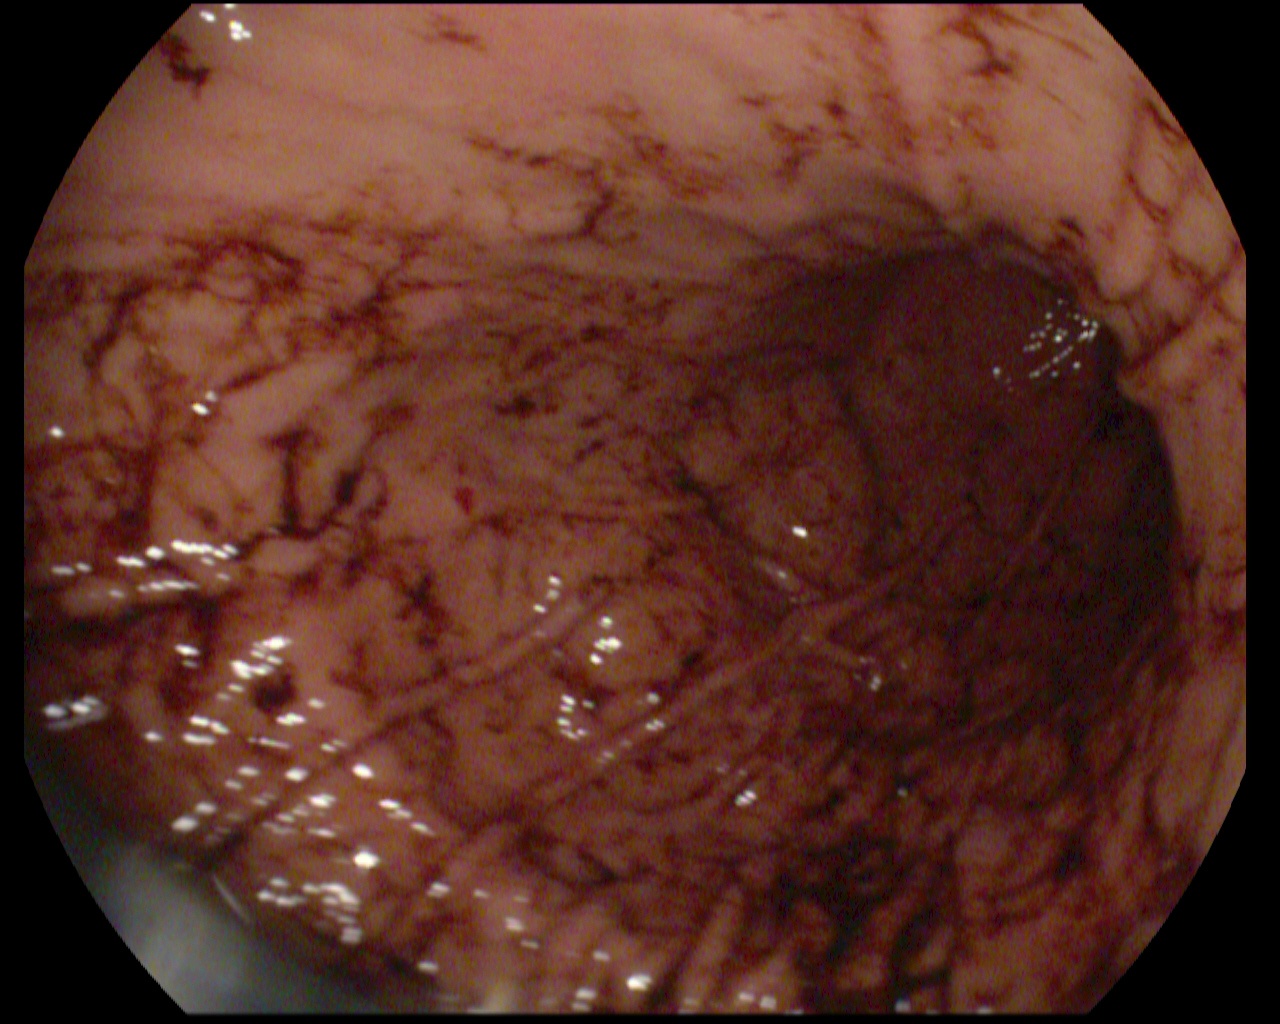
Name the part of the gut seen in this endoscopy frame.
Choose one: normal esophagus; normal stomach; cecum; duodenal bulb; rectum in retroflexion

normal stomach